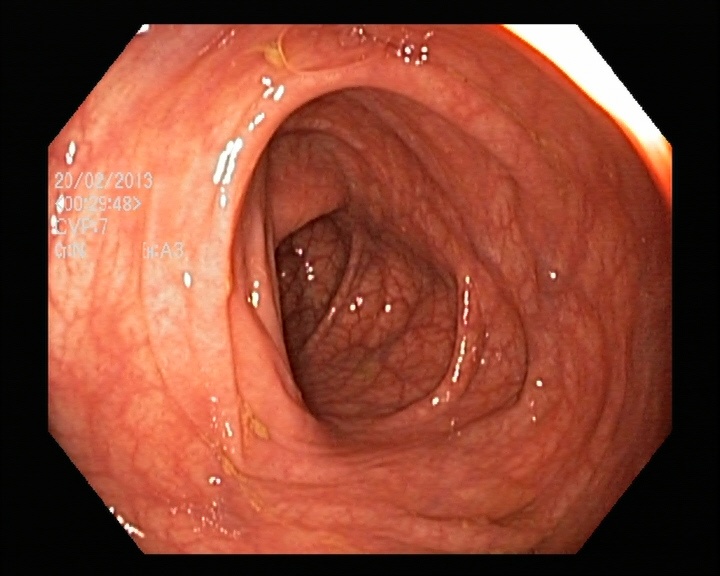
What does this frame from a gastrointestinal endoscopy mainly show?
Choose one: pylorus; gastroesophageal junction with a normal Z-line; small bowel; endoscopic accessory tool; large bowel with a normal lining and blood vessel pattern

large bowel with a normal lining and blood vessel pattern